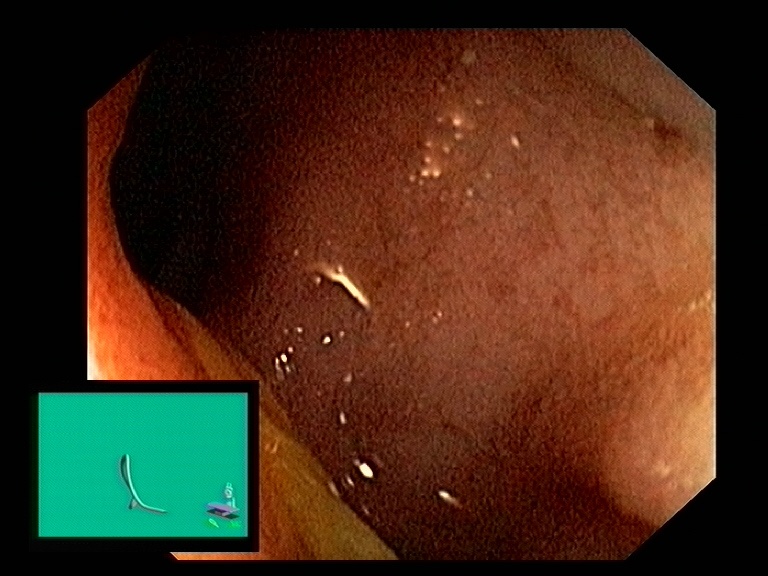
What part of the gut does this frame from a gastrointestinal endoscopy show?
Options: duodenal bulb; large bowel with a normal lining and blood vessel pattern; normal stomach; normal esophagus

large bowel with a normal lining and blood vessel pattern